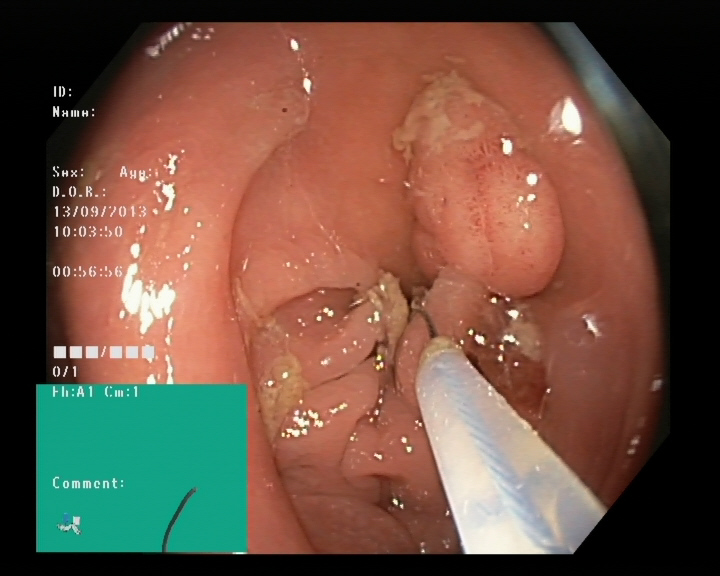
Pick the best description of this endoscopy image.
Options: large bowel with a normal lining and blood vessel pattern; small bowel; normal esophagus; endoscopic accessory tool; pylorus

endoscopic accessory tool